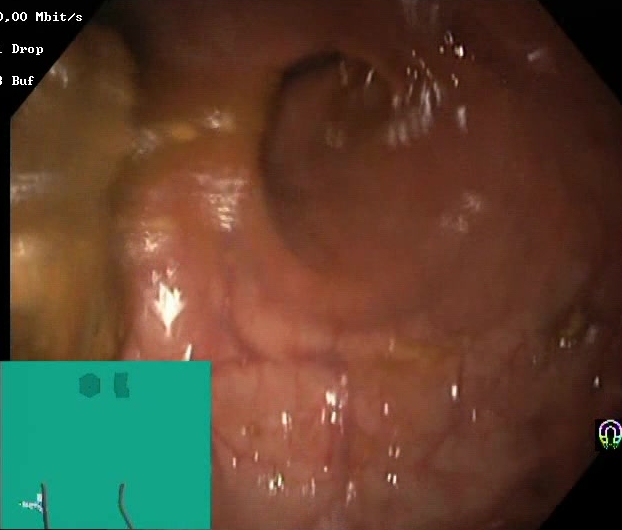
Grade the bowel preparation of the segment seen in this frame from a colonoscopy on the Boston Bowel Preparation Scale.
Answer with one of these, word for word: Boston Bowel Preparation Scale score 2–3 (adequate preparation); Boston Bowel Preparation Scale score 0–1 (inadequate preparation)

Boston Bowel Preparation Scale score 0–1 (inadequate preparation)